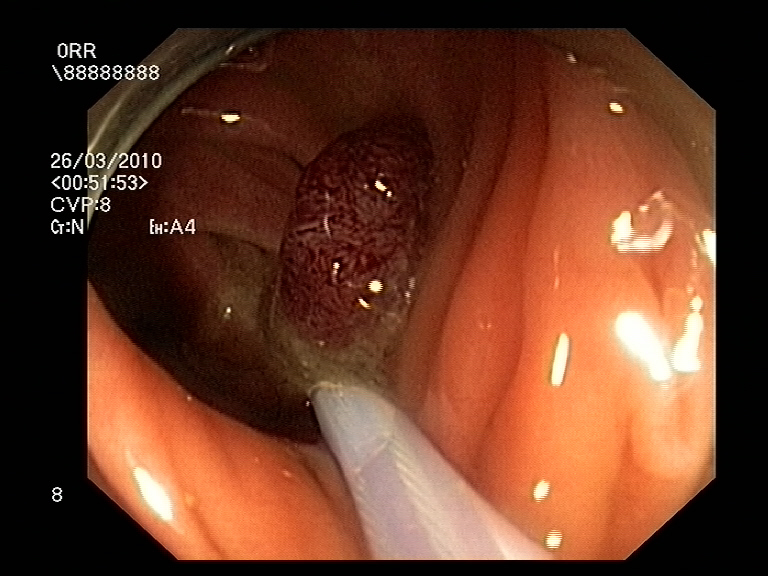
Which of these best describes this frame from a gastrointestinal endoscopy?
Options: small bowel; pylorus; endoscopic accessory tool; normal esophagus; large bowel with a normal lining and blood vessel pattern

endoscopic accessory tool